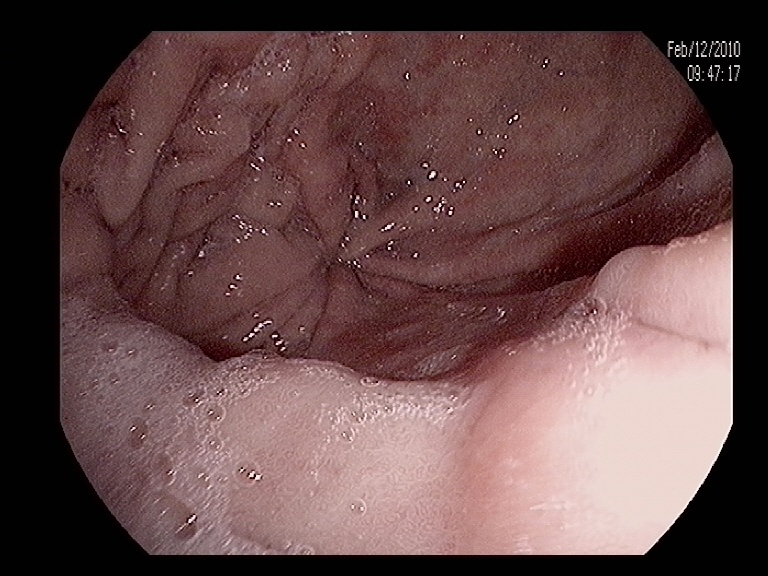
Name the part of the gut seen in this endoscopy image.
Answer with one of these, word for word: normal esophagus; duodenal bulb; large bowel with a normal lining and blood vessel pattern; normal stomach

normal stomach